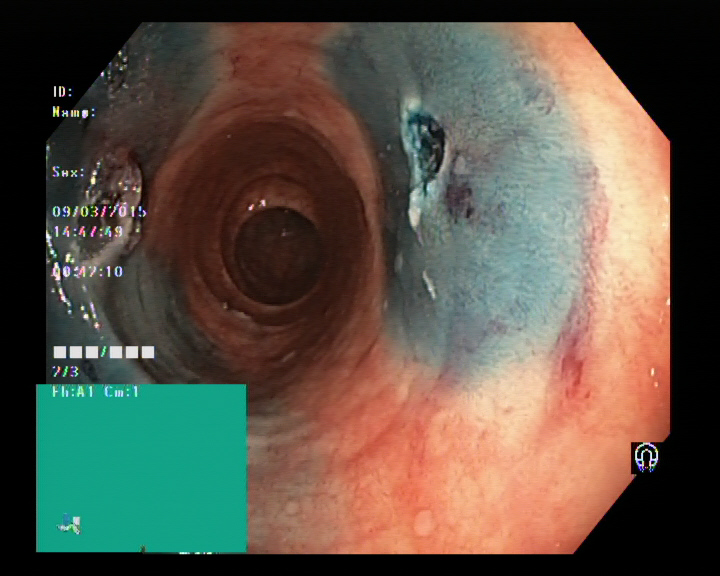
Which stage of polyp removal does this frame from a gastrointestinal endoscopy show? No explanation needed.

dyed resection margin (post-polypectomy)